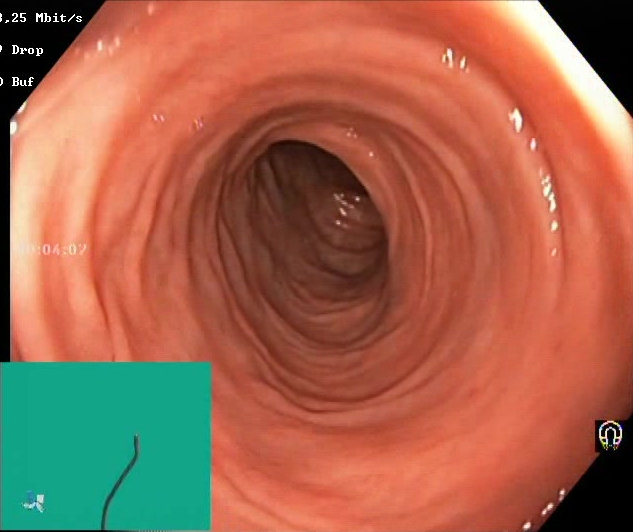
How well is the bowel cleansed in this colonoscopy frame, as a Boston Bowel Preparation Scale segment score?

Boston Bowel Preparation Scale score 2–3 (adequate preparation)